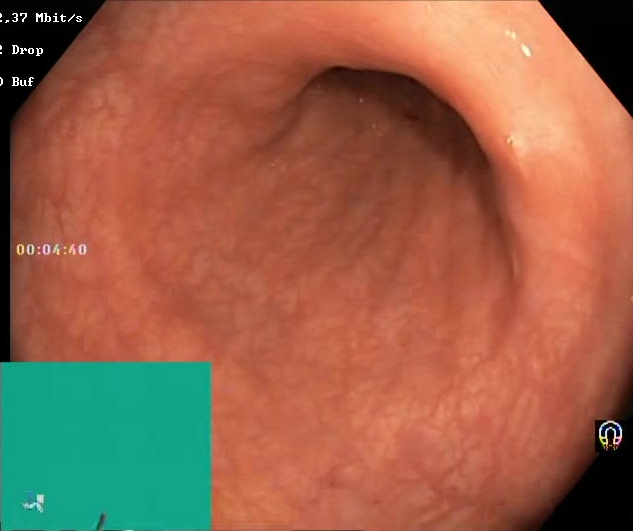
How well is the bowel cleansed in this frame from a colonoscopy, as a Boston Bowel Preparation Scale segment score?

Boston Bowel Preparation Scale score 2–3 (adequate preparation)